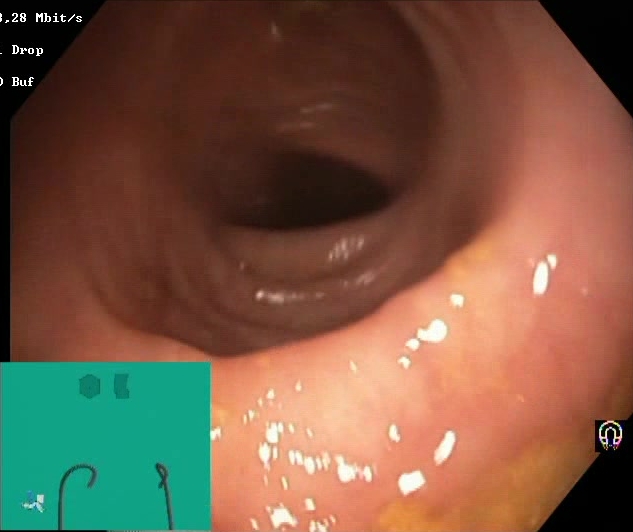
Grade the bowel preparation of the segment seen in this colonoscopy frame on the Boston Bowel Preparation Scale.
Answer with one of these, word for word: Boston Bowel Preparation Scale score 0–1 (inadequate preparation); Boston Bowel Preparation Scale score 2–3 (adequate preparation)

Boston Bowel Preparation Scale score 2–3 (adequate preparation)